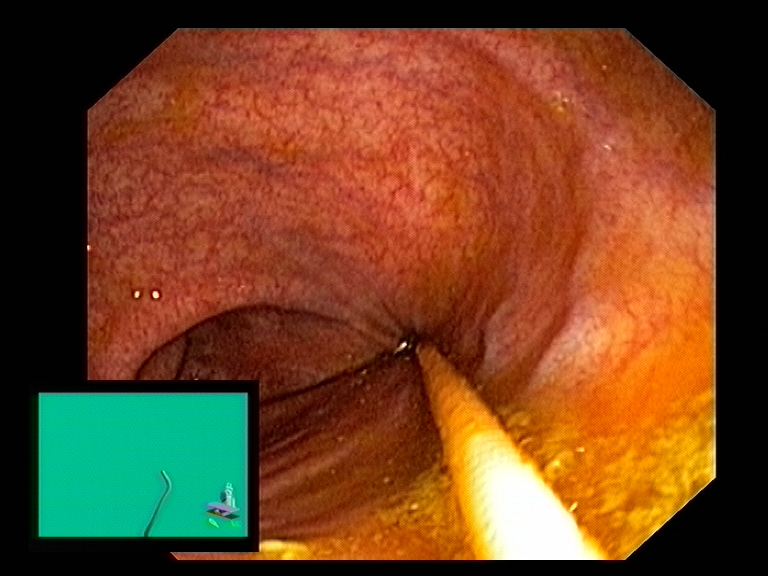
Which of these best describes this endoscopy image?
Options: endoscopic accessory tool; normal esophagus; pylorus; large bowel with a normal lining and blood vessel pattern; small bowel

endoscopic accessory tool